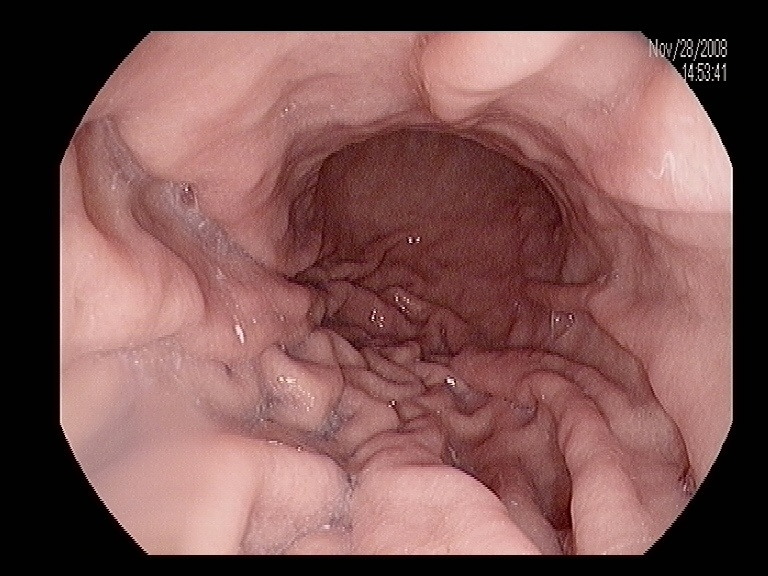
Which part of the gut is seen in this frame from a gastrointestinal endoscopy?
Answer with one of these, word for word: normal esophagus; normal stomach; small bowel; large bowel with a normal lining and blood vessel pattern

normal stomach